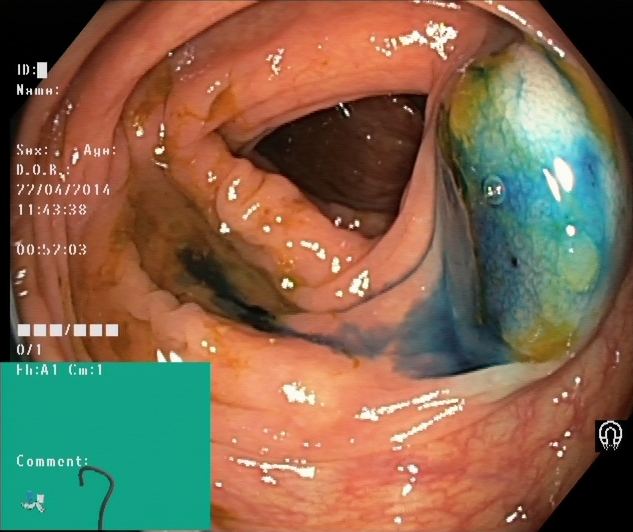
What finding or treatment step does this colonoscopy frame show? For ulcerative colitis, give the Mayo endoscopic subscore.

dyed and lifted polyp (pre-resection)